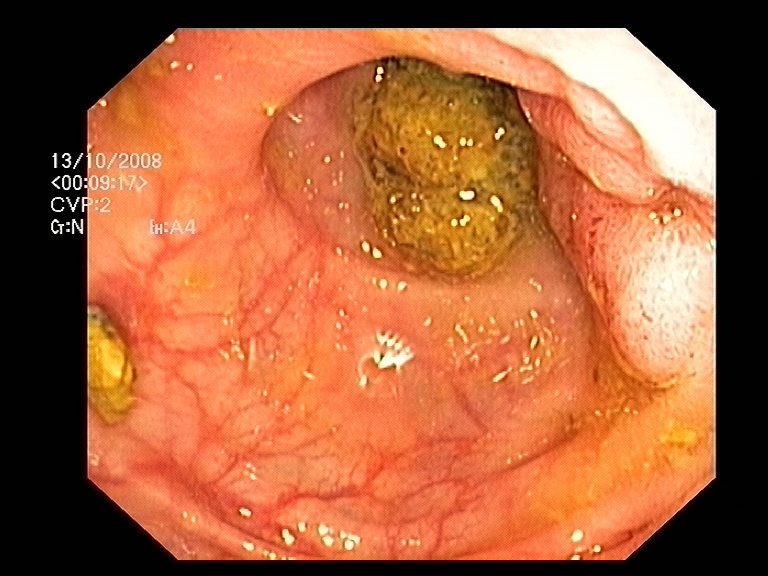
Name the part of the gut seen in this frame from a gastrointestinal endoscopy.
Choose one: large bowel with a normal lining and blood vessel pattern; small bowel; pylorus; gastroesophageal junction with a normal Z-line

large bowel with a normal lining and blood vessel pattern